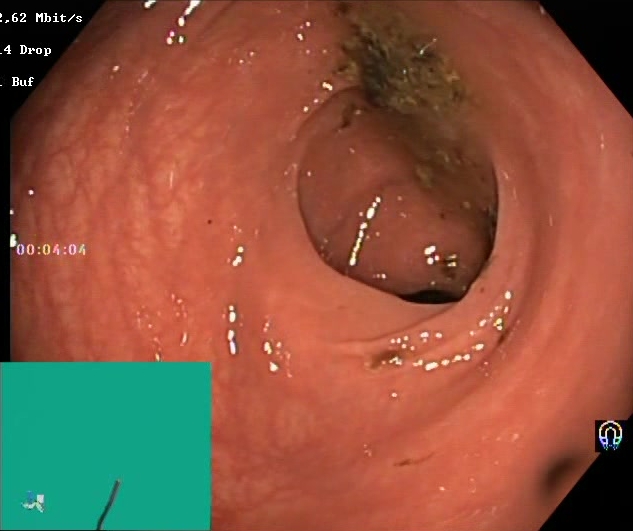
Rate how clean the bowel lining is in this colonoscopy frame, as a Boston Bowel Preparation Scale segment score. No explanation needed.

Boston Bowel Preparation Scale score 0–1 (inadequate preparation)